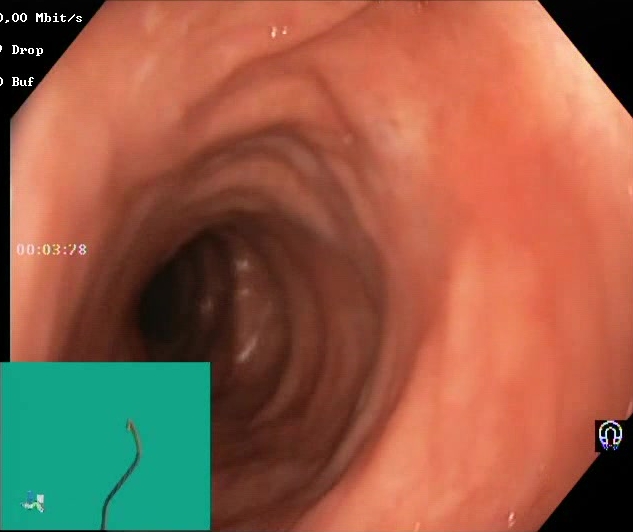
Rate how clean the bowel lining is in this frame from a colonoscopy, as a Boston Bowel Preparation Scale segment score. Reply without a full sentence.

Boston Bowel Preparation Scale score 2–3 (adequate preparation)